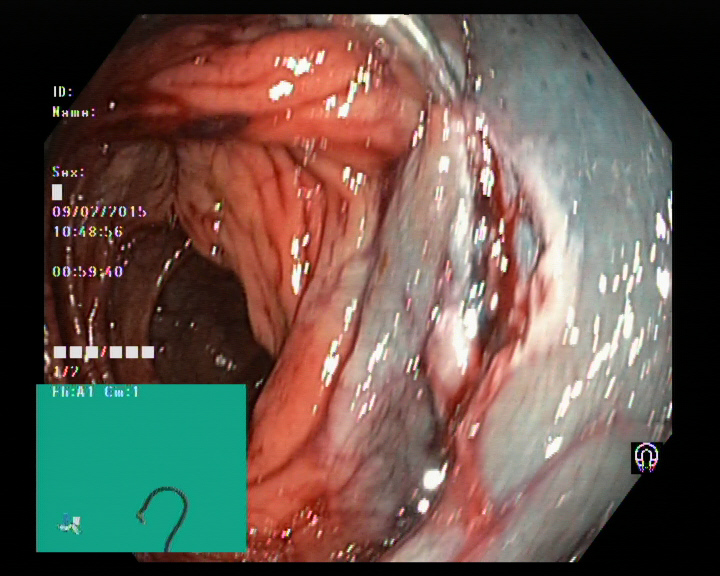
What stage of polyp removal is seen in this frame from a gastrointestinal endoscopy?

dyed resection margin (post-polypectomy)